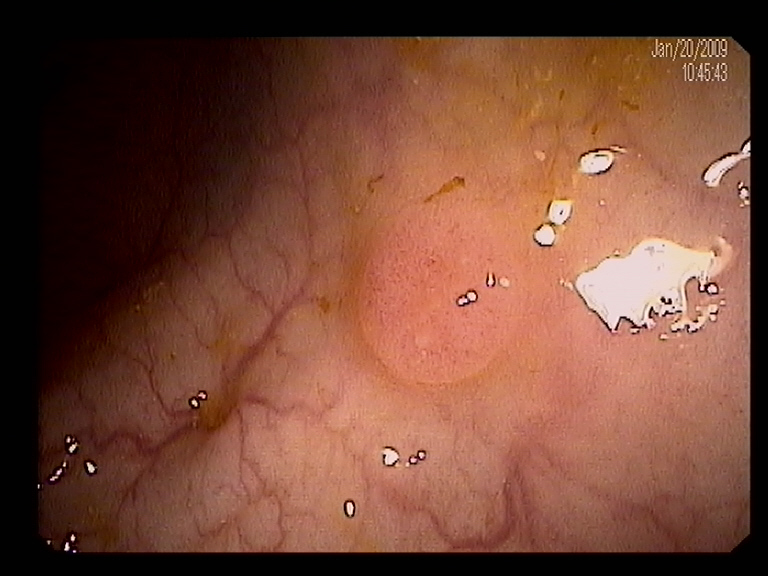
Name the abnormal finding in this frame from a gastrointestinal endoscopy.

colon polyp